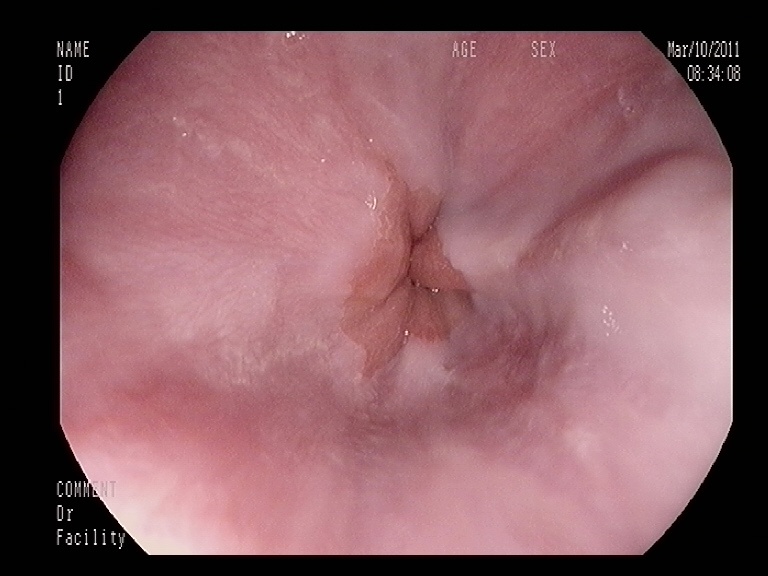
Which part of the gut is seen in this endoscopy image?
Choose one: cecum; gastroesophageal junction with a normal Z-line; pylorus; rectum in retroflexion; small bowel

gastroesophageal junction with a normal Z-line